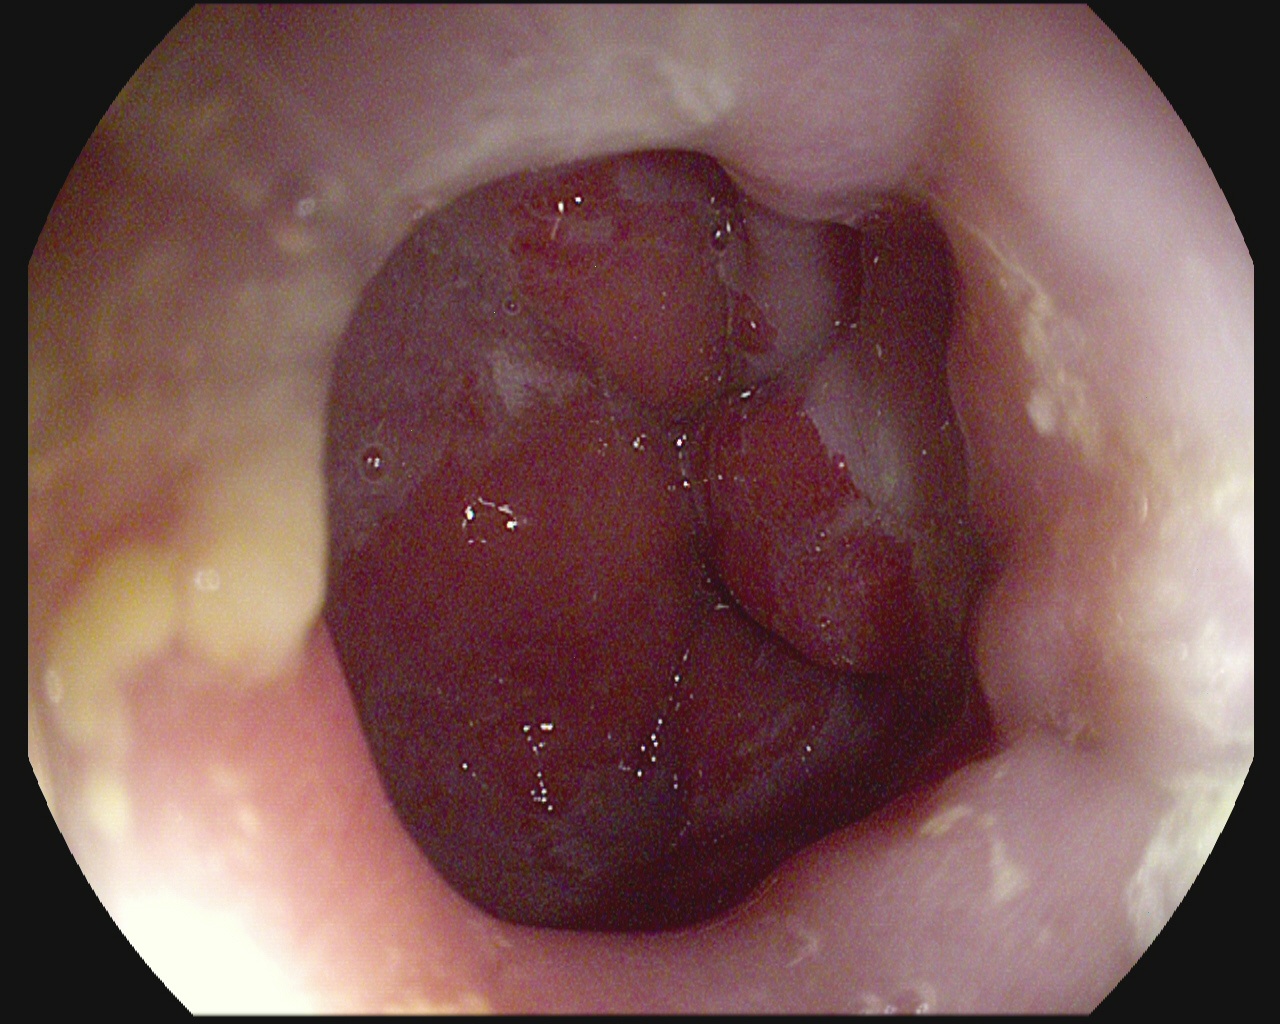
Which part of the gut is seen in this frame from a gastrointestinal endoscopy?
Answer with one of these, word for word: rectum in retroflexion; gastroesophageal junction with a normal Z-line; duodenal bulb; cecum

gastroesophageal junction with a normal Z-line